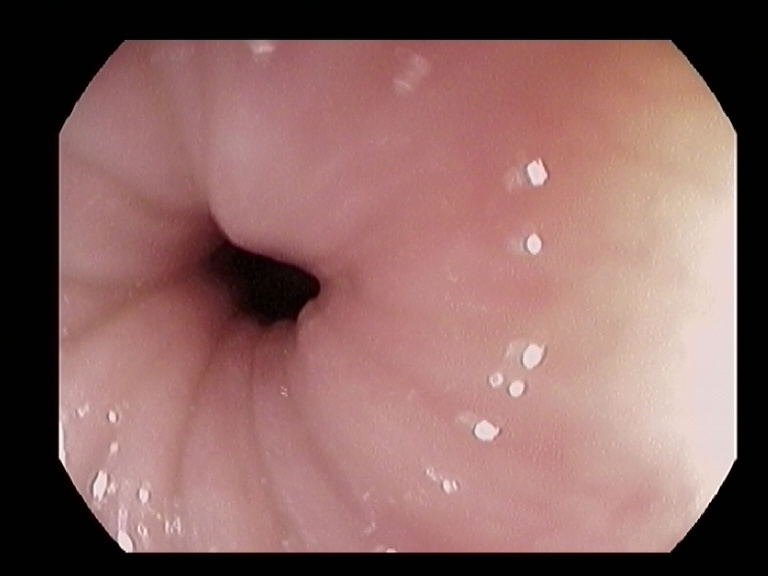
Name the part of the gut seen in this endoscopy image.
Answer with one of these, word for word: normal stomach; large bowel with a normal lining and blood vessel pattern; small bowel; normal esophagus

normal esophagus